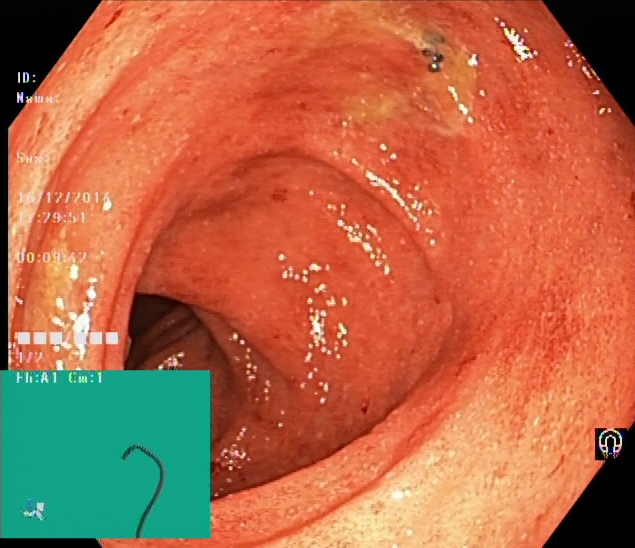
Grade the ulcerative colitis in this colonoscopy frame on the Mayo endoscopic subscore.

ulcerative colitis, Mayo endoscopic subscore 2